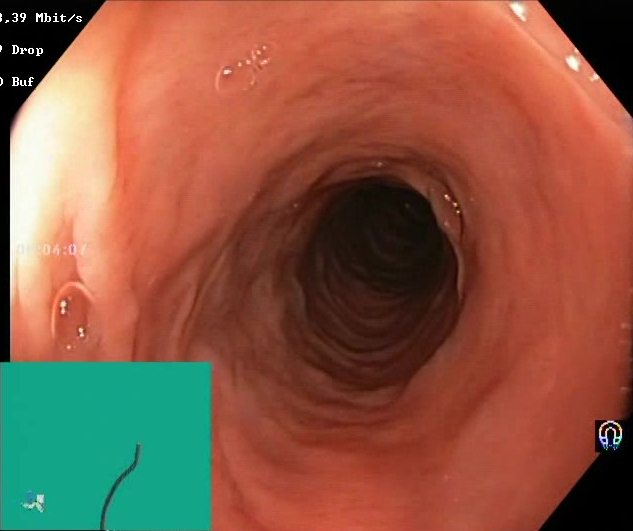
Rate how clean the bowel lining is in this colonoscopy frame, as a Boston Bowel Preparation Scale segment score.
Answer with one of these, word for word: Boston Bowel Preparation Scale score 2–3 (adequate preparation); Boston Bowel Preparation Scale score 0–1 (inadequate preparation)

Boston Bowel Preparation Scale score 2–3 (adequate preparation)